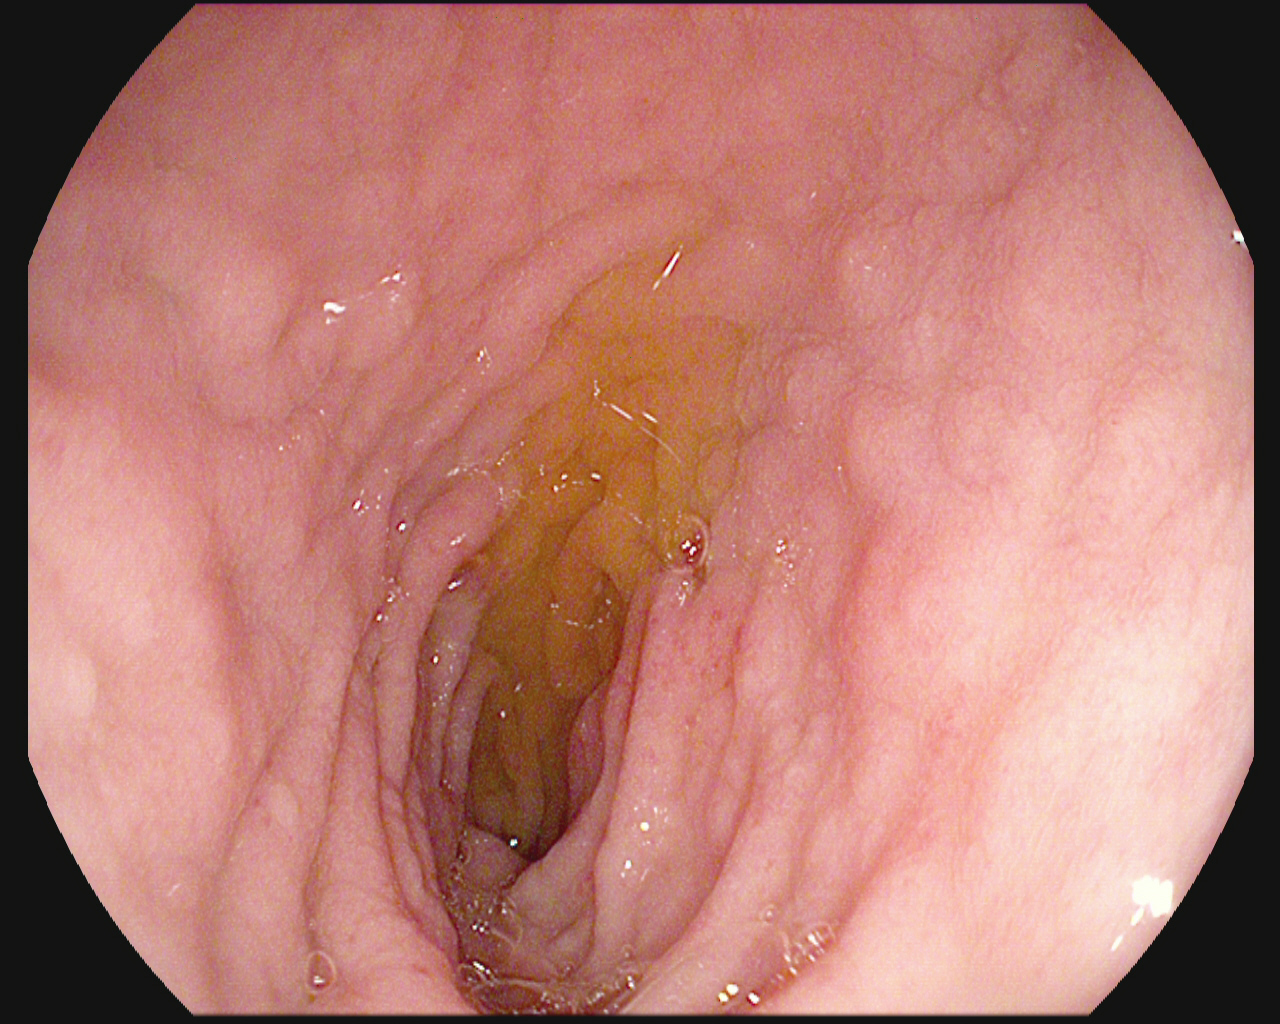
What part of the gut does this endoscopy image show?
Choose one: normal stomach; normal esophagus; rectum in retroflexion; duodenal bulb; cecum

duodenal bulb